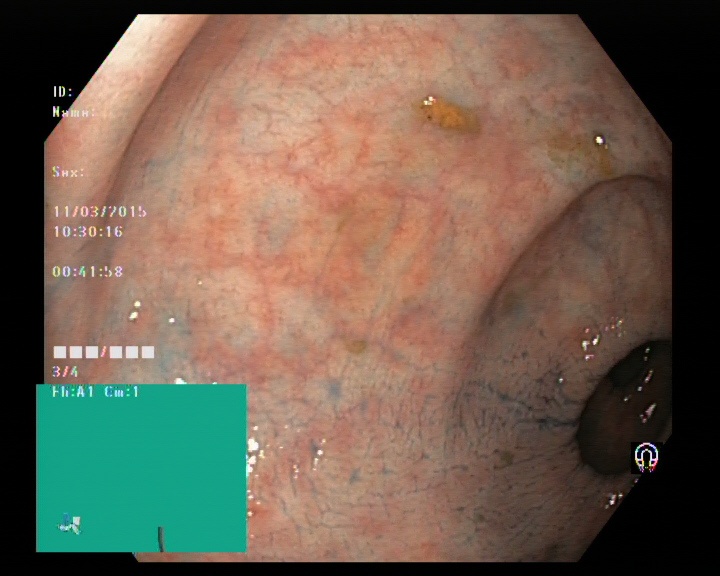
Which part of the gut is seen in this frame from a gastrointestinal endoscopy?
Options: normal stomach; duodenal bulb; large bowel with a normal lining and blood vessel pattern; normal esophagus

large bowel with a normal lining and blood vessel pattern